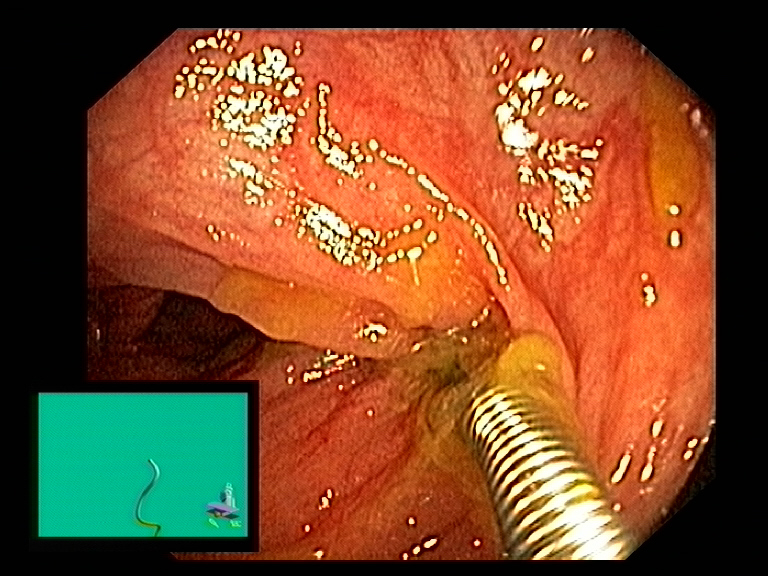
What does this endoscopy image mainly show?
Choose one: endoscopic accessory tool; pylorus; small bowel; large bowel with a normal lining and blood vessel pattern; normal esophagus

endoscopic accessory tool